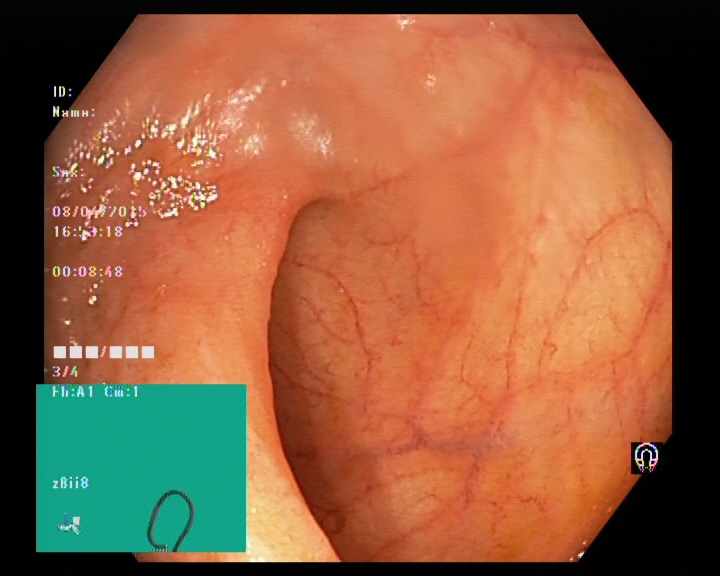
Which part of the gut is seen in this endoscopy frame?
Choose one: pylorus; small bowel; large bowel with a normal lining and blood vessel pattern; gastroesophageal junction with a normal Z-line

large bowel with a normal lining and blood vessel pattern